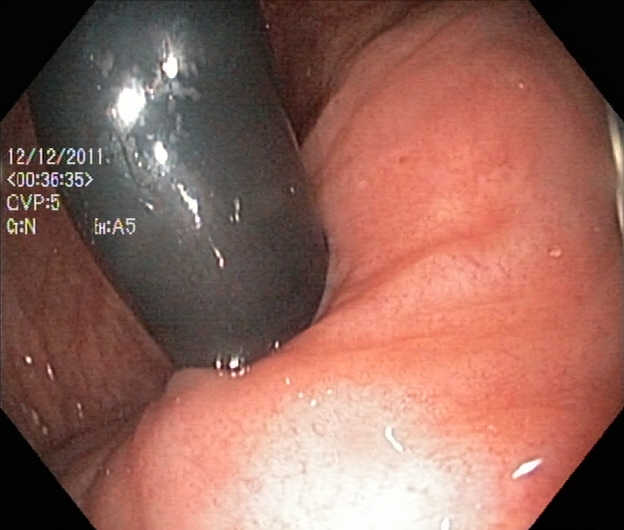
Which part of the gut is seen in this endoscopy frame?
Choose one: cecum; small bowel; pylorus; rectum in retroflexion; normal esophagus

rectum in retroflexion